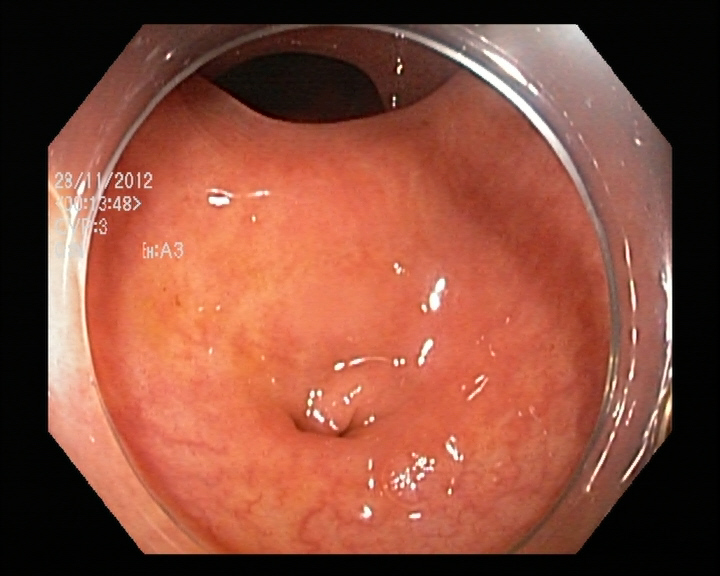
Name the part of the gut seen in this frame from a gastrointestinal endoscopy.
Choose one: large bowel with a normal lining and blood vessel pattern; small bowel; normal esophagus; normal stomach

large bowel with a normal lining and blood vessel pattern